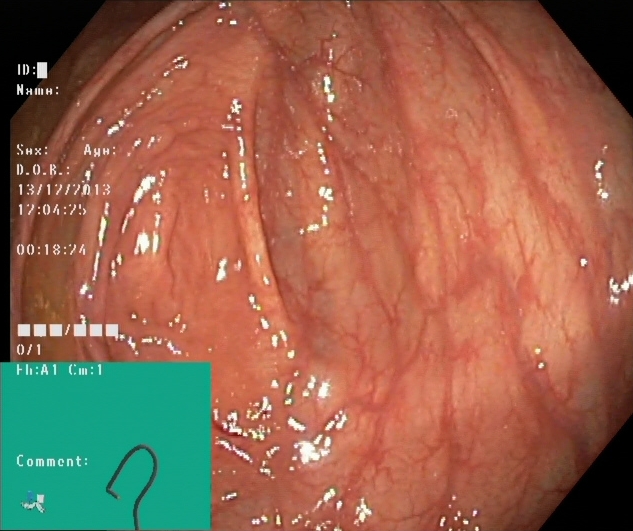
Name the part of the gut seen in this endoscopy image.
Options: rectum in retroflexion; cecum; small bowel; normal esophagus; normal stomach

cecum